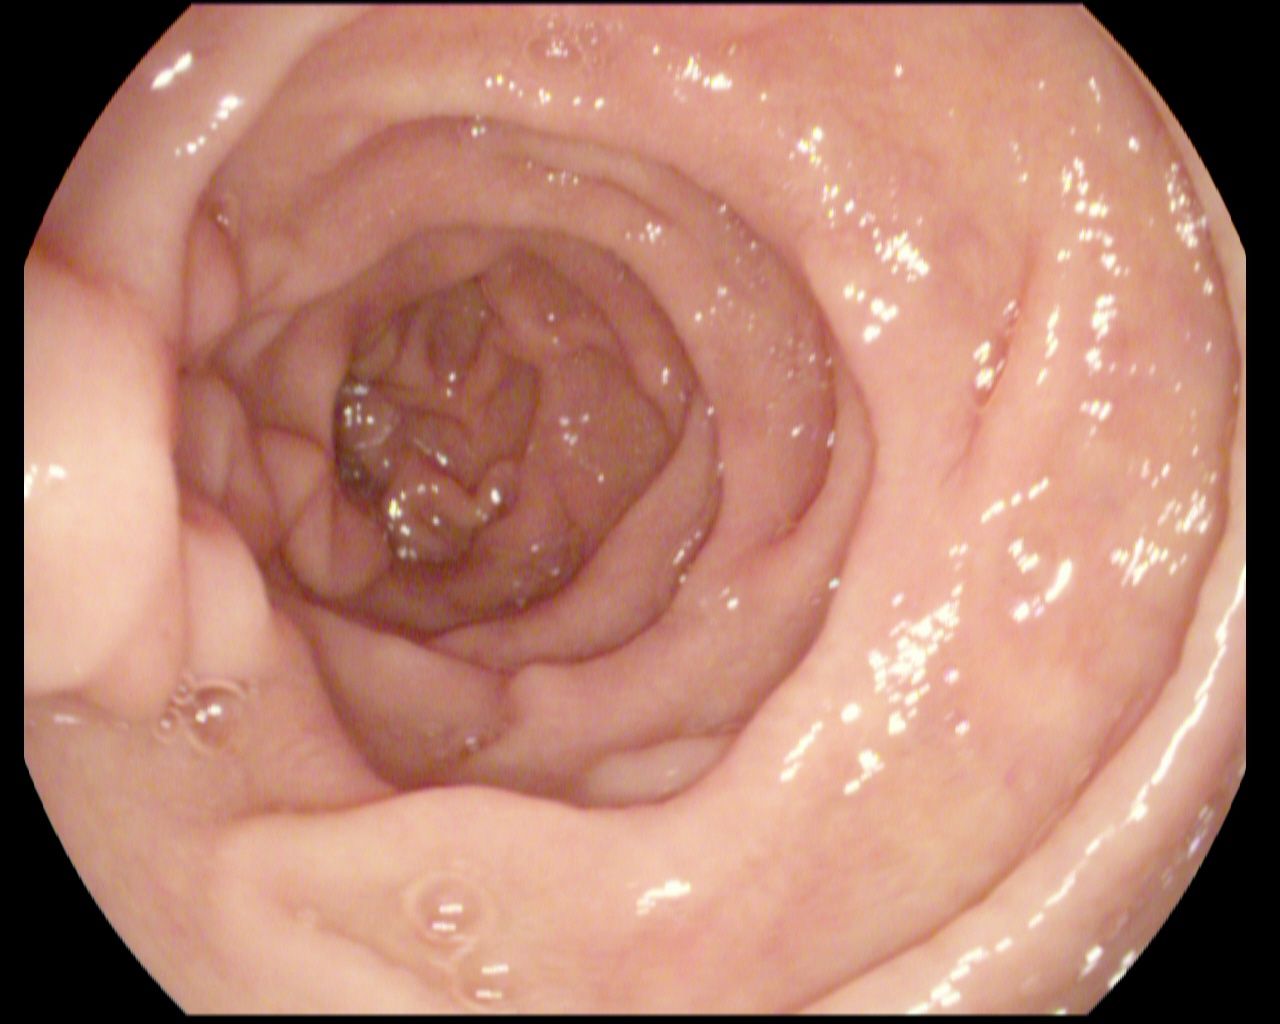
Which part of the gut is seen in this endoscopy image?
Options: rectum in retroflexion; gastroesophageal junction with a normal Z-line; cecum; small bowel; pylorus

small bowel